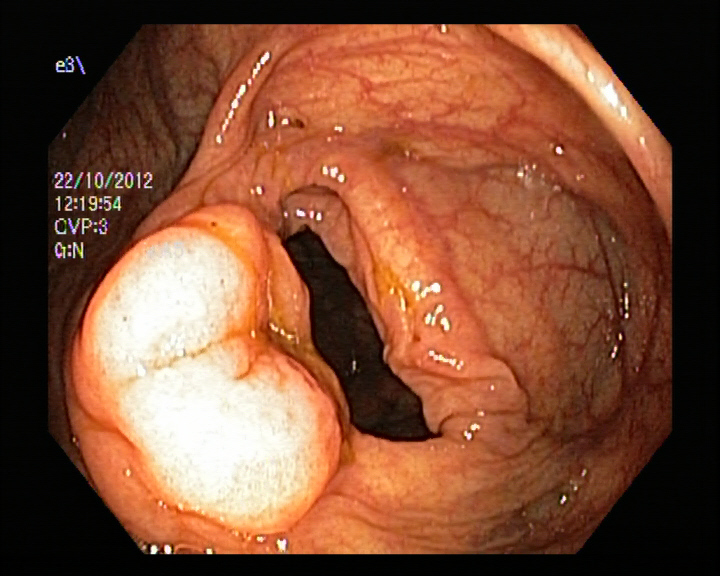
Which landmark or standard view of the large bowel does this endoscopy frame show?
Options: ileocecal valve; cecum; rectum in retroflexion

ileocecal valve